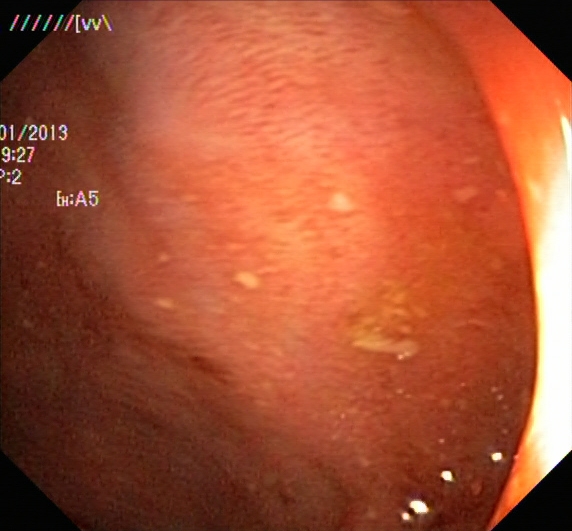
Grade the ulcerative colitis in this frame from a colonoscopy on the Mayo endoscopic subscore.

ulcerative colitis, Mayo endoscopic subscore 2